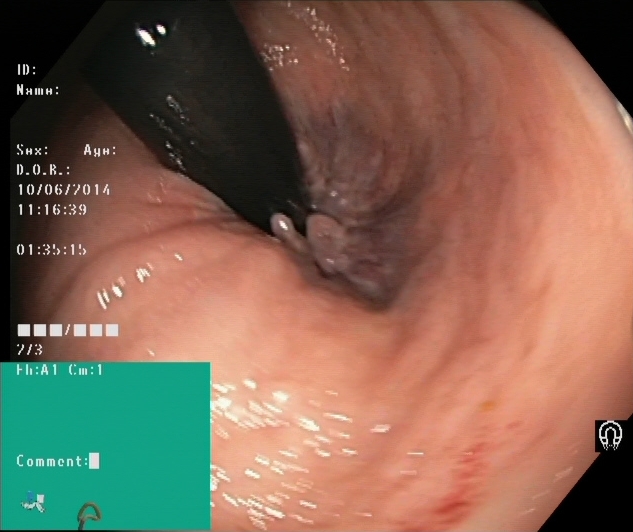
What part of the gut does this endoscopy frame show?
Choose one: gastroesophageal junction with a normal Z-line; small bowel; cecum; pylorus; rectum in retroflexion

rectum in retroflexion